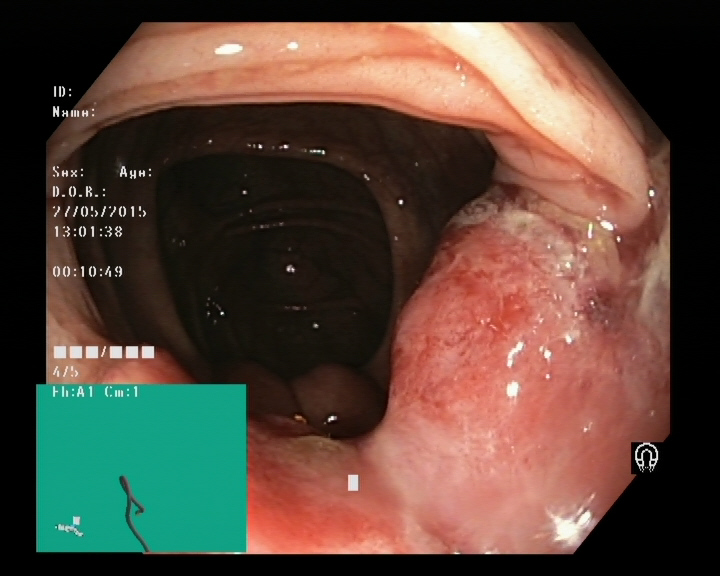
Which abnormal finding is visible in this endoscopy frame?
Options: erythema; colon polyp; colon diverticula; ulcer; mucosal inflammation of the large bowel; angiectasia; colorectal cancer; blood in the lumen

colorectal cancer